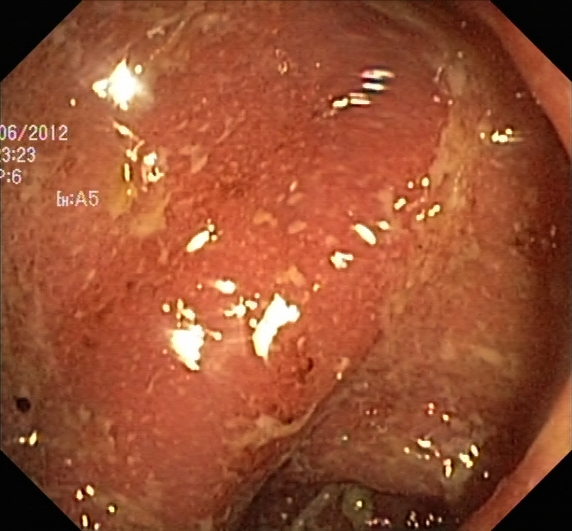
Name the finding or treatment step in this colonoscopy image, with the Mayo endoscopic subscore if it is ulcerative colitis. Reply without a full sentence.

ulcerative colitis, Mayo endoscopic subscore 2